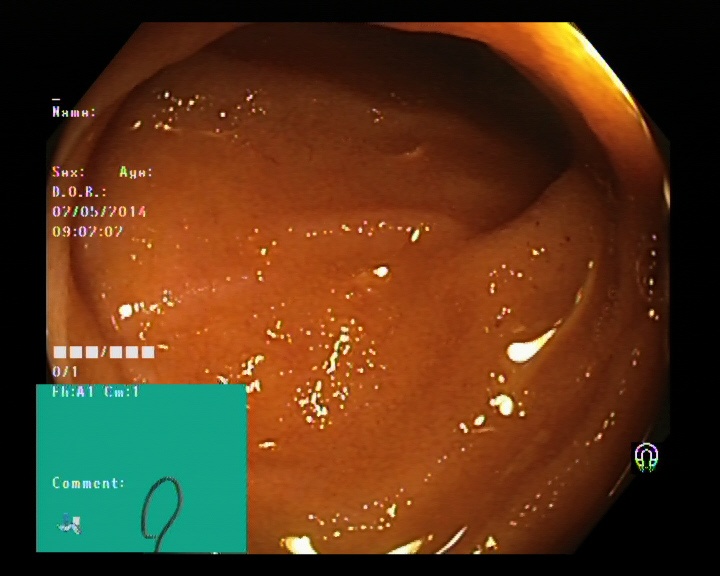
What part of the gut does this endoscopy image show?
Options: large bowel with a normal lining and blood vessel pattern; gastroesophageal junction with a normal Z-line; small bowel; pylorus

large bowel with a normal lining and blood vessel pattern